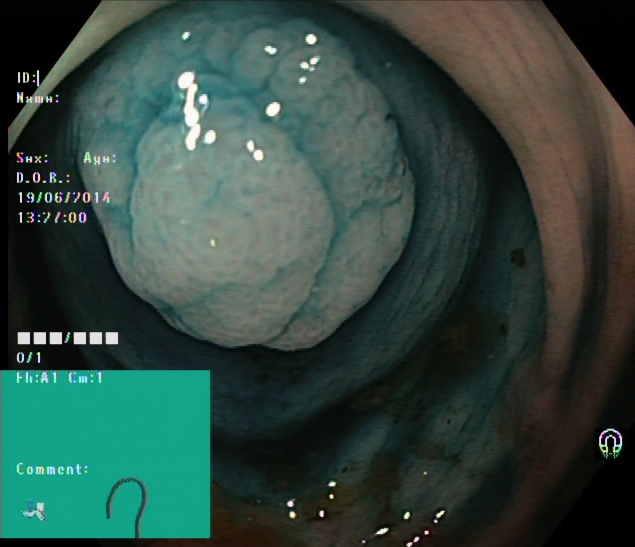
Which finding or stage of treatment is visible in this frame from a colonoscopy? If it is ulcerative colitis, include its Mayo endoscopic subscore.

dyed and lifted polyp (pre-resection)